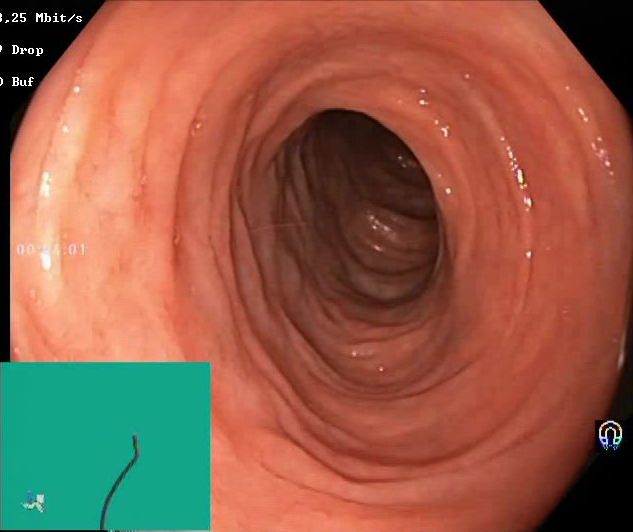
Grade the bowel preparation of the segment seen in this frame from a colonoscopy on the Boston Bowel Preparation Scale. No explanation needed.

Boston Bowel Preparation Scale score 2–3 (adequate preparation)